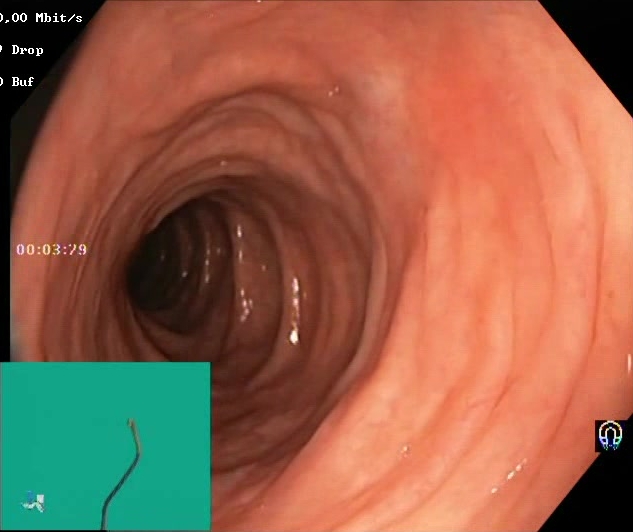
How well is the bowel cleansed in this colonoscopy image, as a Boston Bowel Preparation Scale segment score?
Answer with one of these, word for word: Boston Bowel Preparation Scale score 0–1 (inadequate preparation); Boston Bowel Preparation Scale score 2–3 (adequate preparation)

Boston Bowel Preparation Scale score 2–3 (adequate preparation)